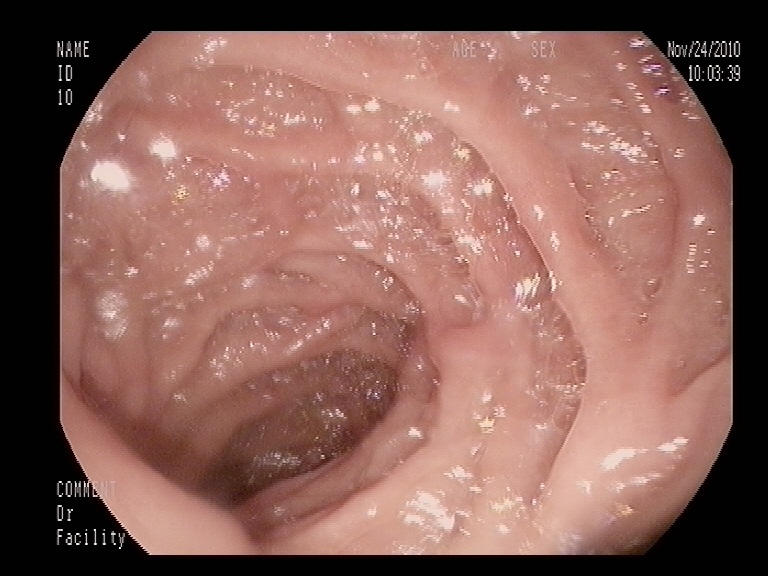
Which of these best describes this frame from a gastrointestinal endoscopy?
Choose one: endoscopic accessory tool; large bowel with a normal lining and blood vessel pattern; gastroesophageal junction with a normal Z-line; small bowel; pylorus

small bowel